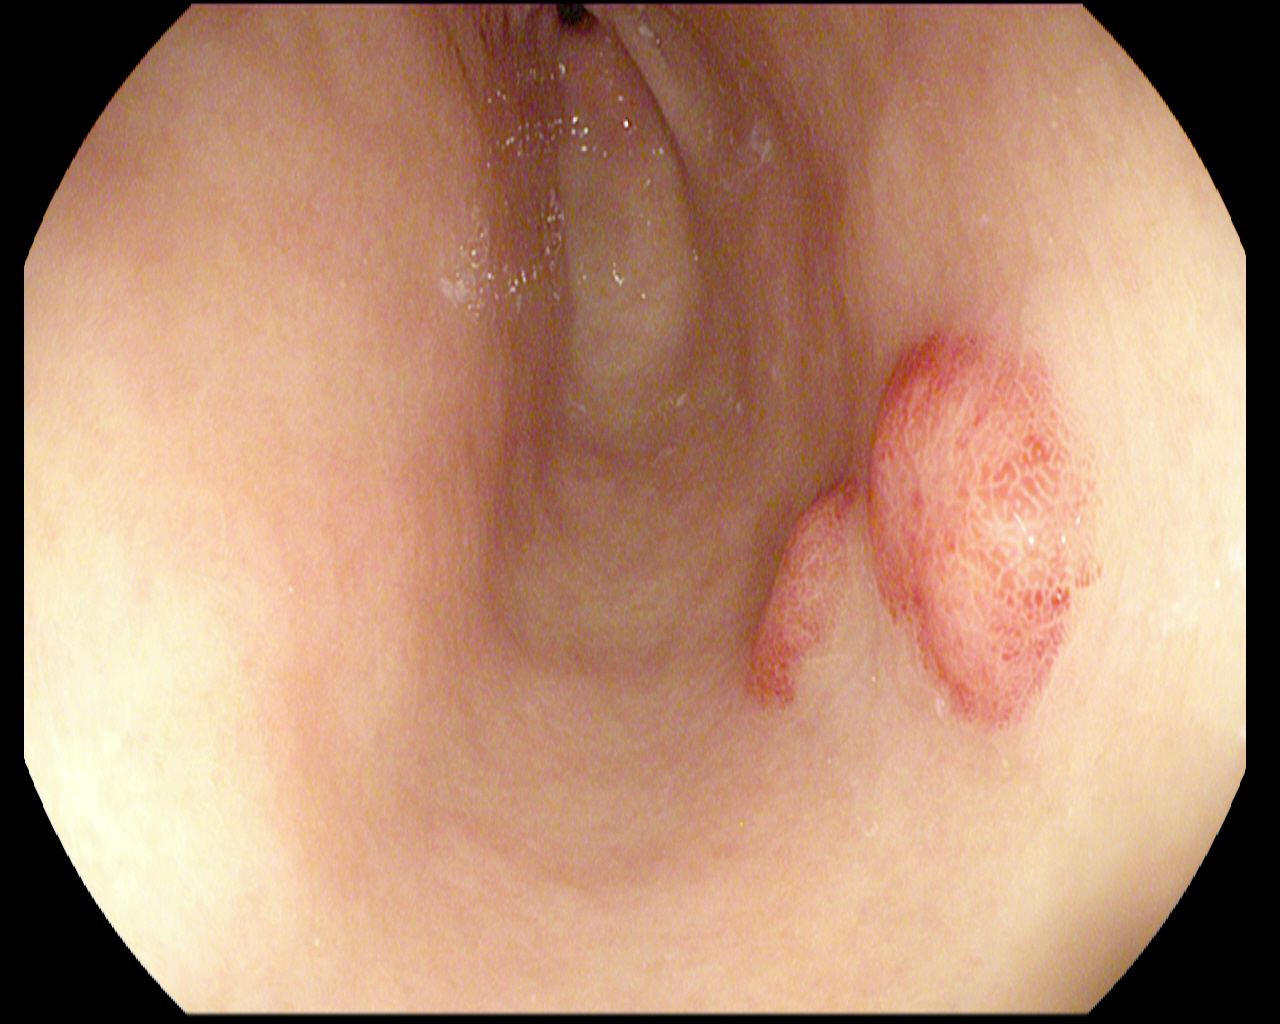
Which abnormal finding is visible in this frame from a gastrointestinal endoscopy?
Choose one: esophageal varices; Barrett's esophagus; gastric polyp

gastric polyp